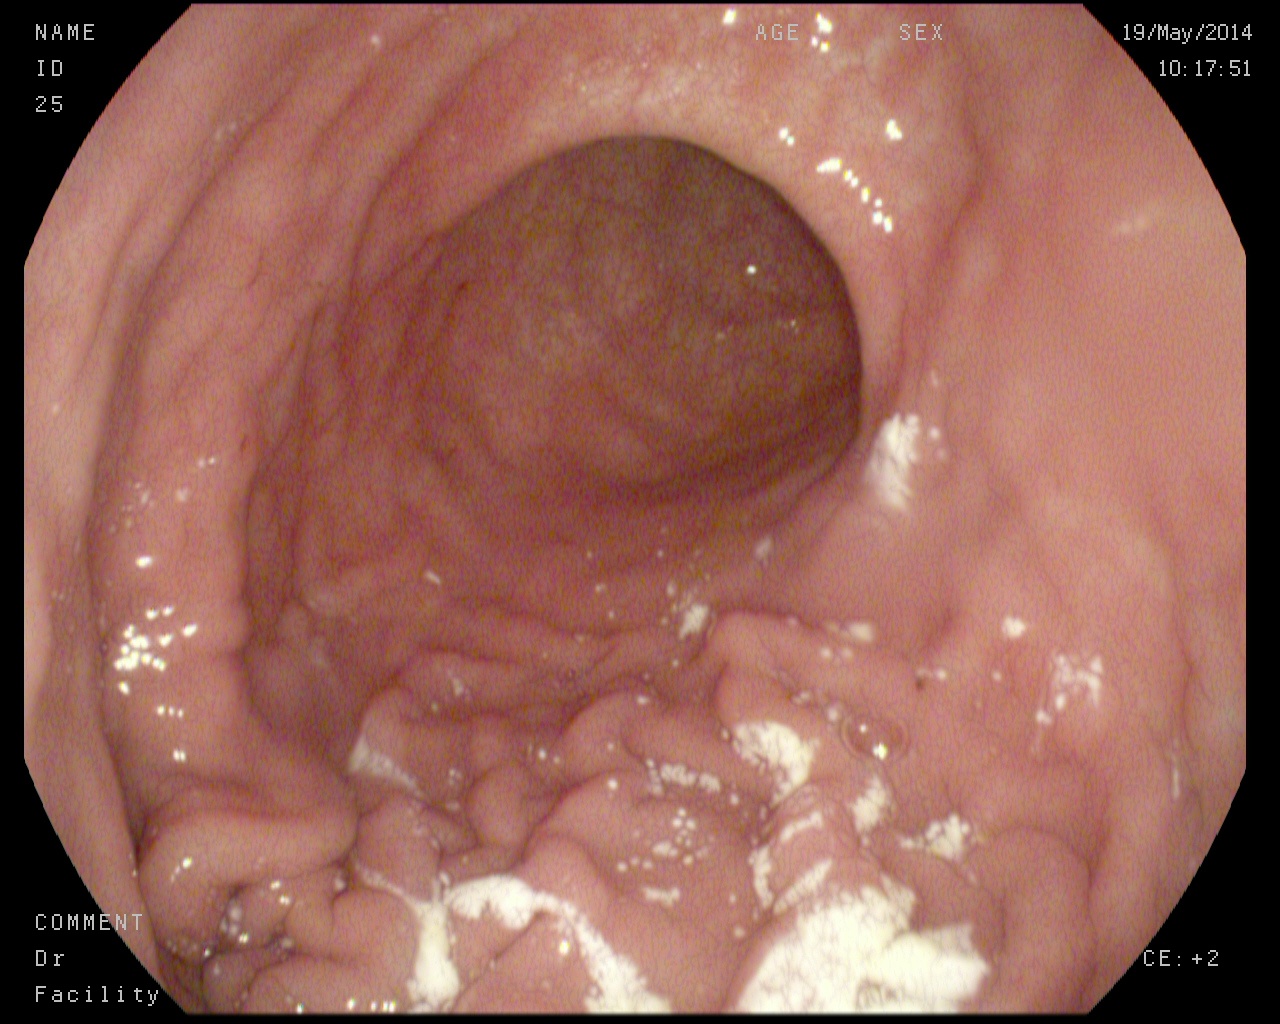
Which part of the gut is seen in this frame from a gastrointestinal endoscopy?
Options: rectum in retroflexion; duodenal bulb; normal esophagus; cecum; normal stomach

normal stomach